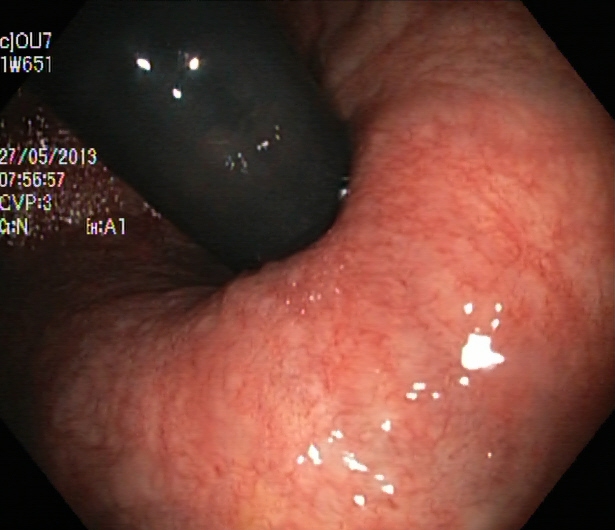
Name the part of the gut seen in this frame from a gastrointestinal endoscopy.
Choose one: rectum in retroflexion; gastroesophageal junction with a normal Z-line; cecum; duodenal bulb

rectum in retroflexion